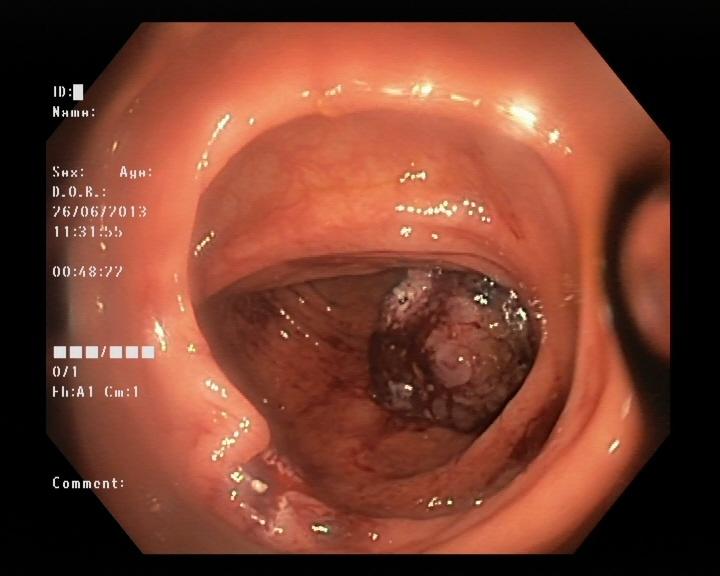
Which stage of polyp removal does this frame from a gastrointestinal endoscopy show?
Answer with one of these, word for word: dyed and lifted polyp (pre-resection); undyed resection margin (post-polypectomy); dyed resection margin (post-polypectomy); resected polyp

resected polyp